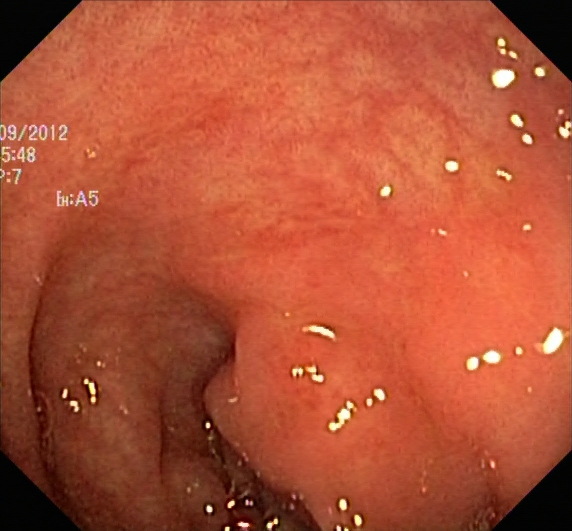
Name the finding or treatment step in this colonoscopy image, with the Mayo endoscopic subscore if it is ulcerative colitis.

ulcerative colitis, Mayo endoscopic subscore 1